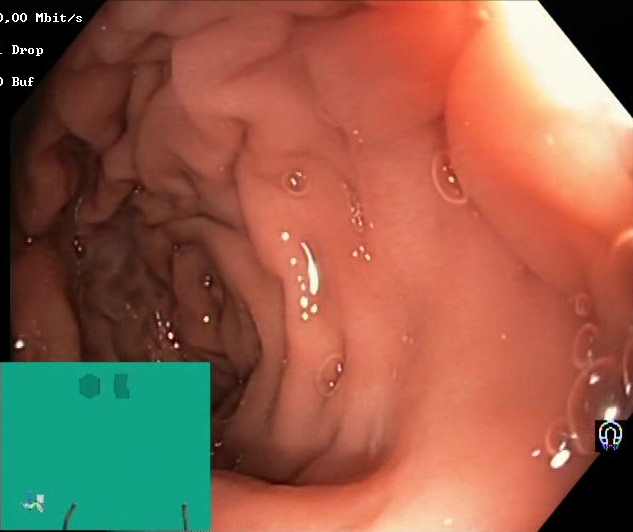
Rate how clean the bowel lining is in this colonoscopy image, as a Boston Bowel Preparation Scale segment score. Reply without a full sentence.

Boston Bowel Preparation Scale score 2–3 (adequate preparation)